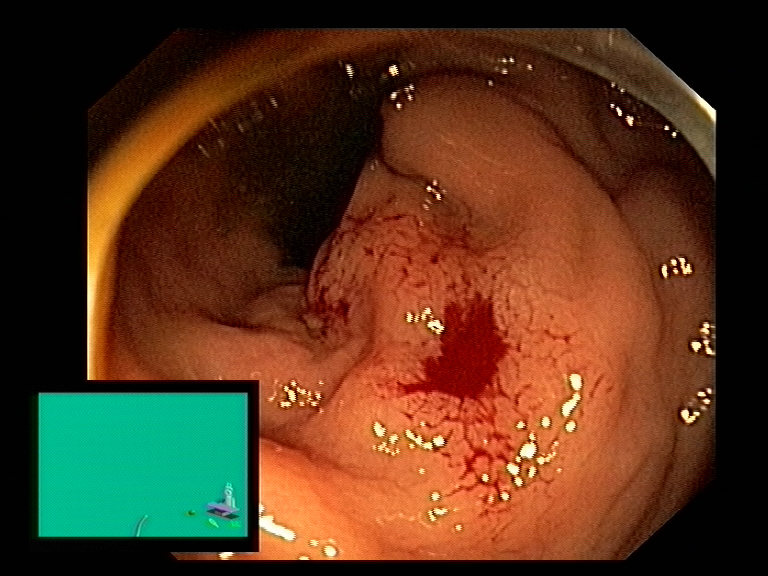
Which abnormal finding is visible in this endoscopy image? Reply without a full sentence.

blood in the lumen